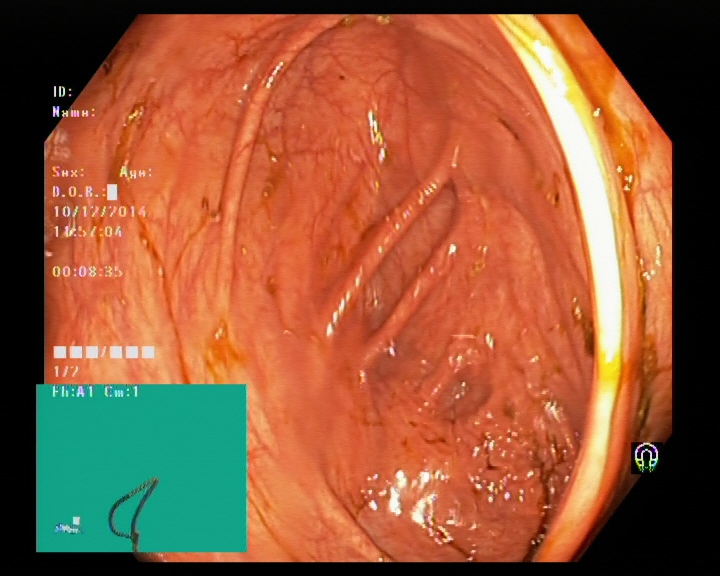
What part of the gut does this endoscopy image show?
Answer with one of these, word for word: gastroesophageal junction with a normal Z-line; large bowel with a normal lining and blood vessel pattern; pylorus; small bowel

large bowel with a normal lining and blood vessel pattern